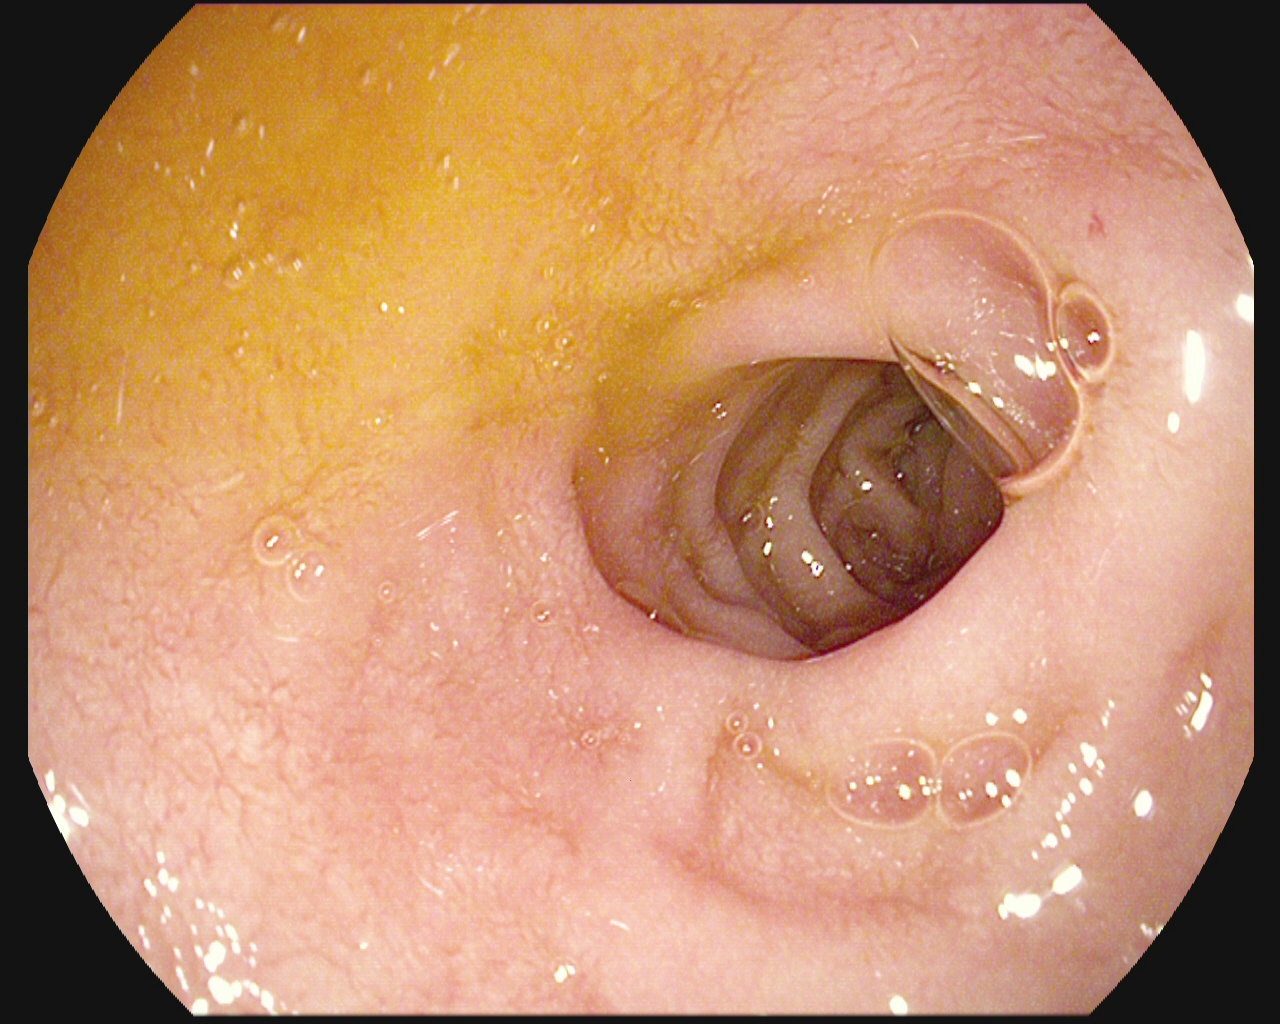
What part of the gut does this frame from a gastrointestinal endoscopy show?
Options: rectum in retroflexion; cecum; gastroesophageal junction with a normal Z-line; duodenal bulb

duodenal bulb